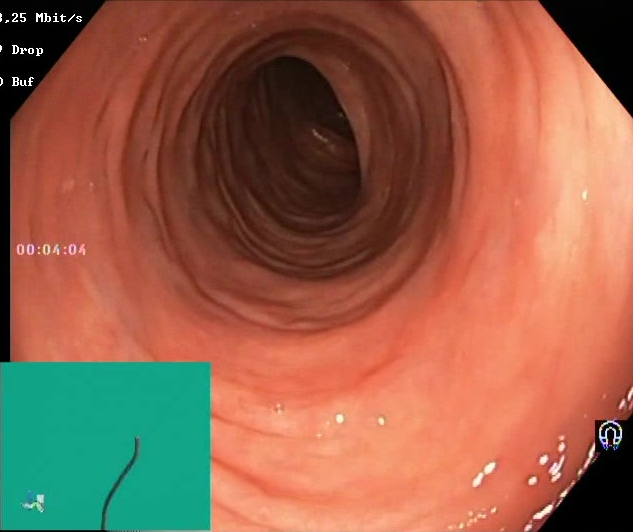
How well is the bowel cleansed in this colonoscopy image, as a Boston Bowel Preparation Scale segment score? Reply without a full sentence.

Boston Bowel Preparation Scale score 2–3 (adequate preparation)